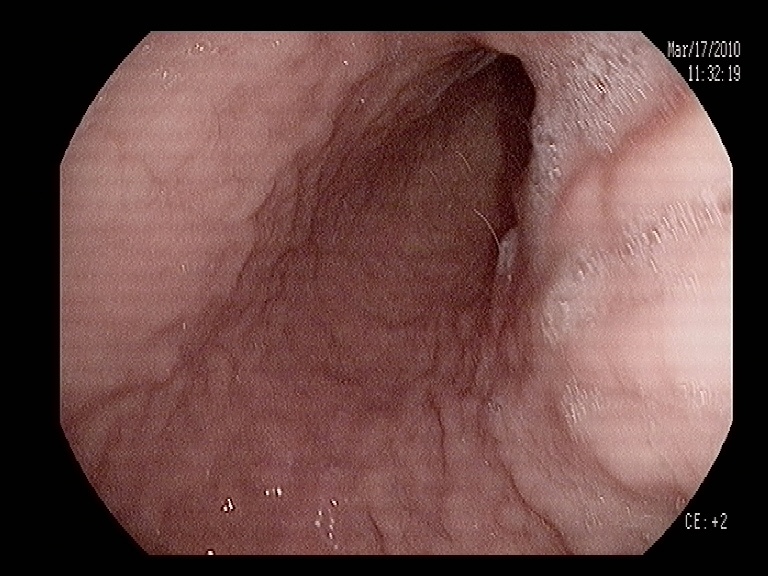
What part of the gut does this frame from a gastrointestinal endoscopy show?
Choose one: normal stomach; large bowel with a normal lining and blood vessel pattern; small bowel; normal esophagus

normal stomach